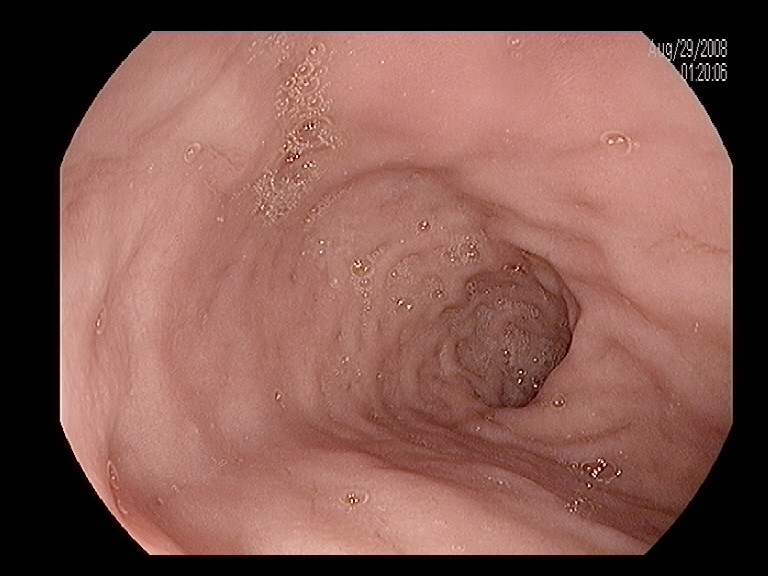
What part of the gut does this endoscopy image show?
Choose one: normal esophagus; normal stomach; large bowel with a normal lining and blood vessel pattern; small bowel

normal stomach